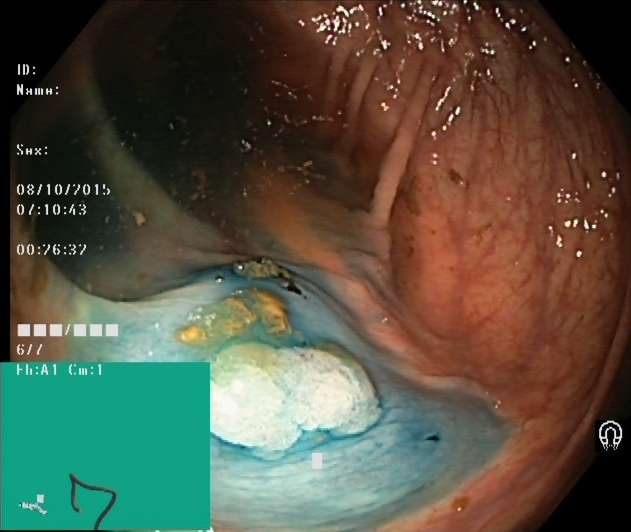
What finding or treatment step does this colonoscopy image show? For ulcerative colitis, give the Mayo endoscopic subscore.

dyed and lifted polyp (pre-resection)